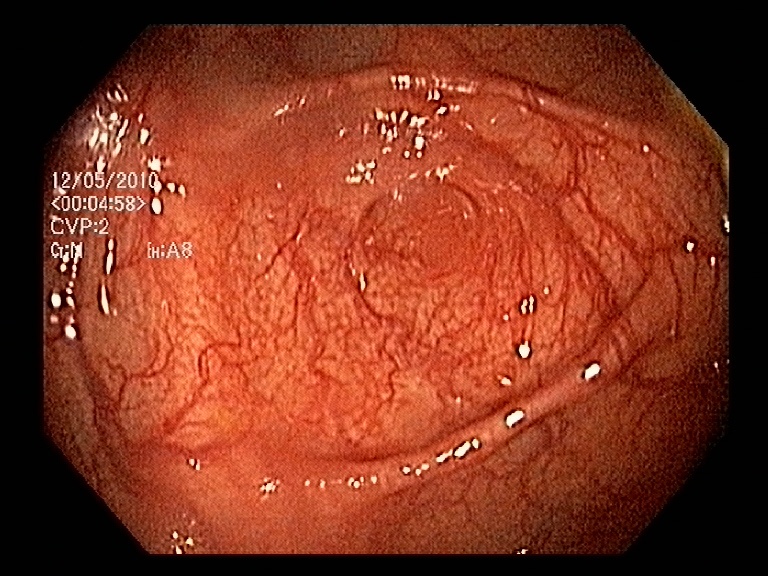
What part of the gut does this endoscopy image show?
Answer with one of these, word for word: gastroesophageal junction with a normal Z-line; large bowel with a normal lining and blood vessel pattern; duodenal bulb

large bowel with a normal lining and blood vessel pattern